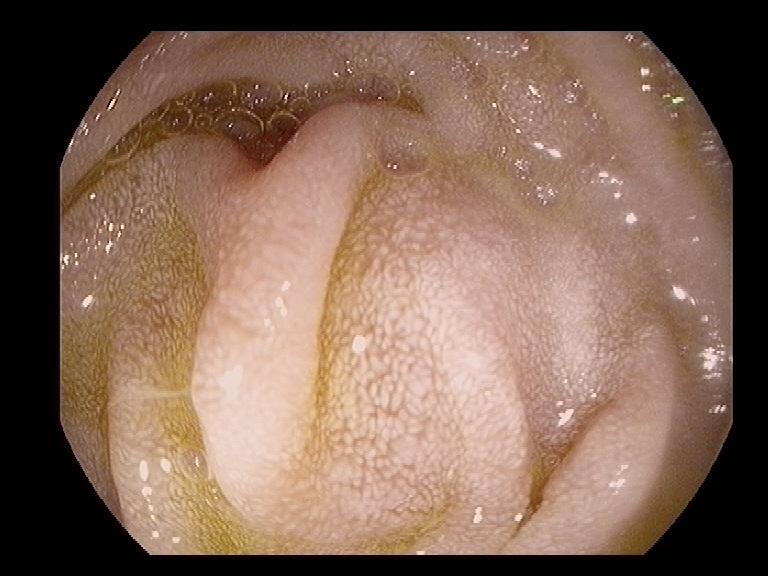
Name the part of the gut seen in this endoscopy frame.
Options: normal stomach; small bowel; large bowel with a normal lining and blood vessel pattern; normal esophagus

small bowel